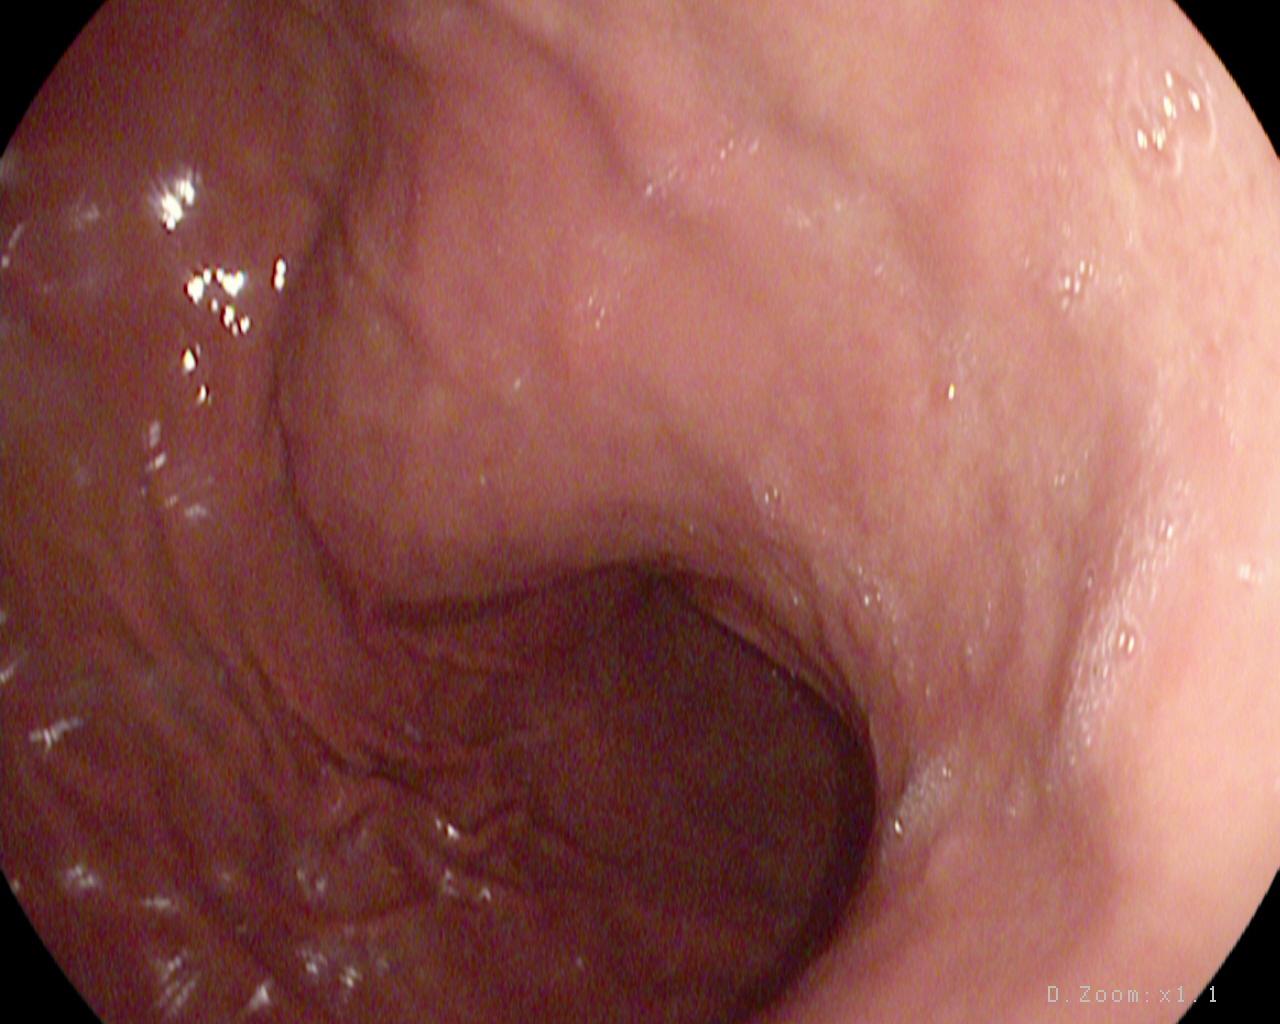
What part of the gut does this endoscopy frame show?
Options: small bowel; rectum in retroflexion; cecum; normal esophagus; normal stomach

normal stomach